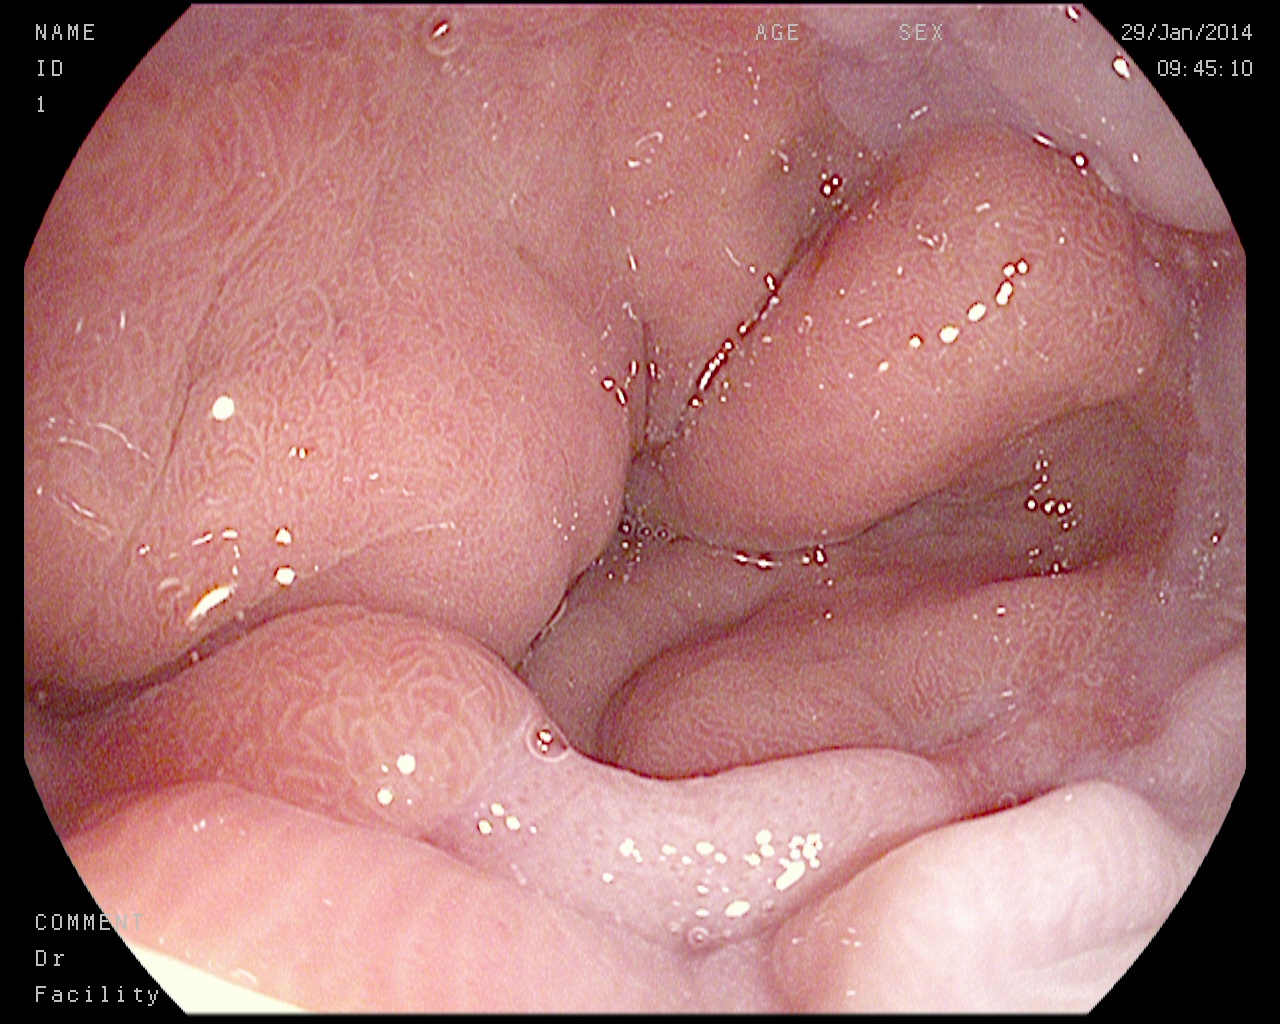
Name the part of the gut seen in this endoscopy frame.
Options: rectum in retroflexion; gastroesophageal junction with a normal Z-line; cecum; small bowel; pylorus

gastroesophageal junction with a normal Z-line